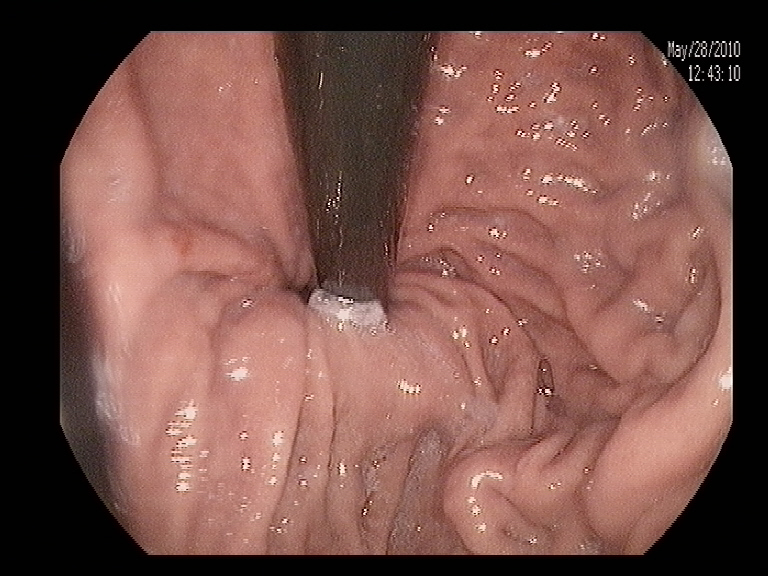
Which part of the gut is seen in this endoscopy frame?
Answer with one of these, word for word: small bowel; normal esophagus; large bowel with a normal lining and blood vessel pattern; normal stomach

normal stomach